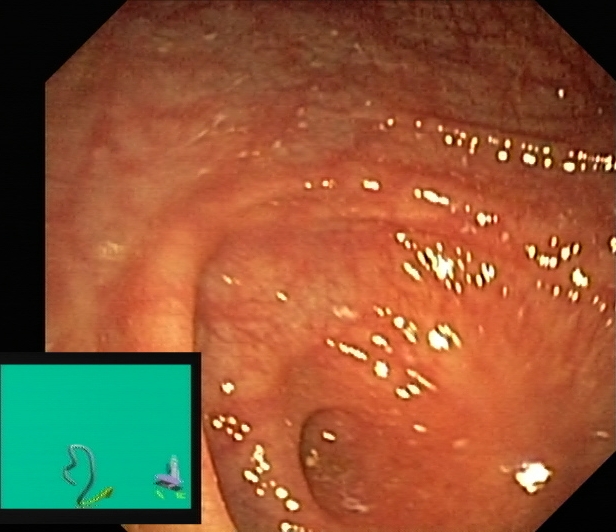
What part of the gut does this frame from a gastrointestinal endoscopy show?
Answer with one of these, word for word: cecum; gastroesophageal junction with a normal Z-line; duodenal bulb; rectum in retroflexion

cecum